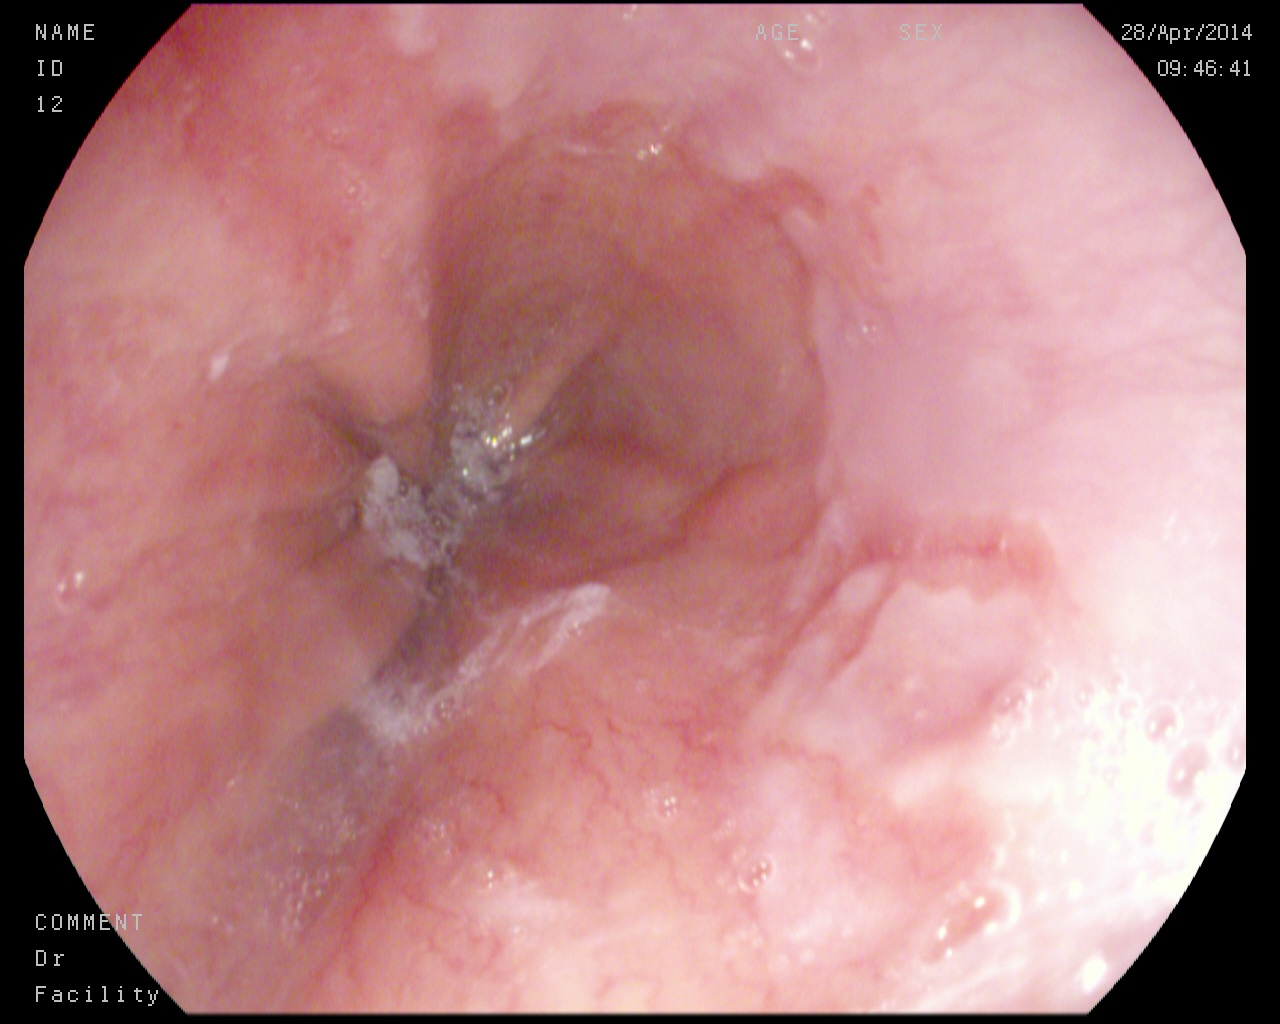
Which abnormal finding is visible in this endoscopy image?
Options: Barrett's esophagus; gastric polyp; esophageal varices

Barrett's esophagus